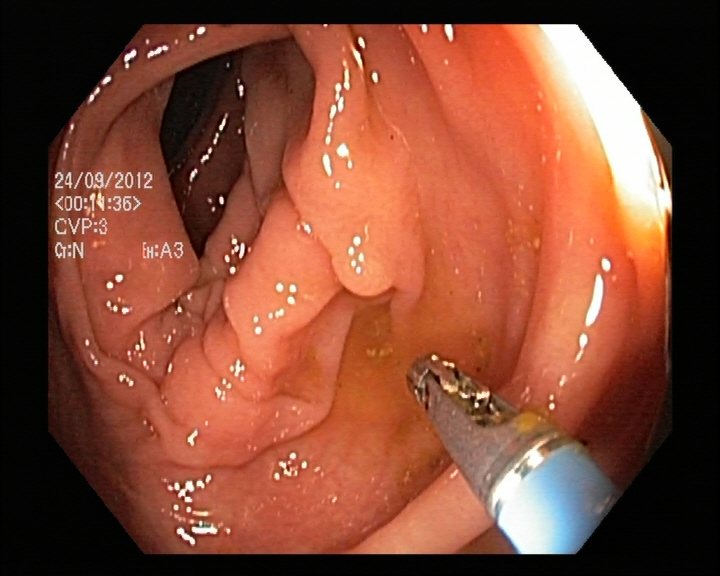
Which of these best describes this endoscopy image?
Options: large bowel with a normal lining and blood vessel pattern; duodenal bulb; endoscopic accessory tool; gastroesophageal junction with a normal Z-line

endoscopic accessory tool